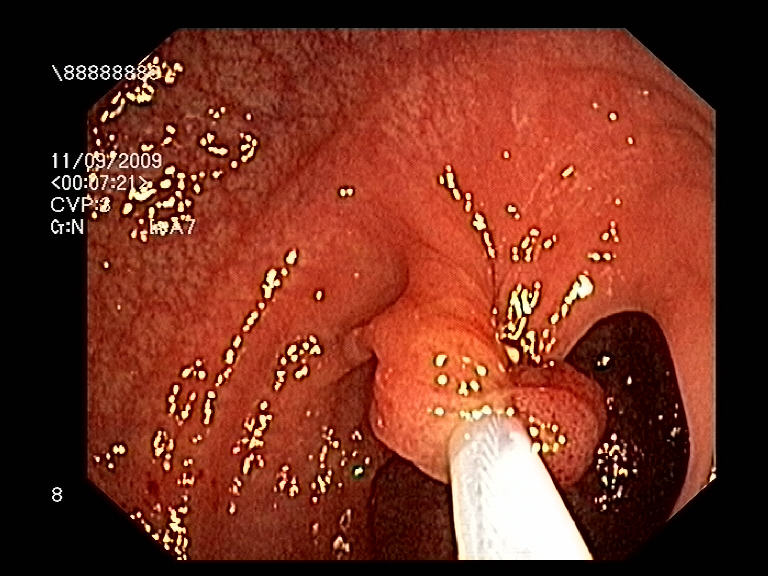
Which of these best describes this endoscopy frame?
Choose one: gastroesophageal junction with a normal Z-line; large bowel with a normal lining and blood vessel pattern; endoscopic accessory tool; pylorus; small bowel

endoscopic accessory tool